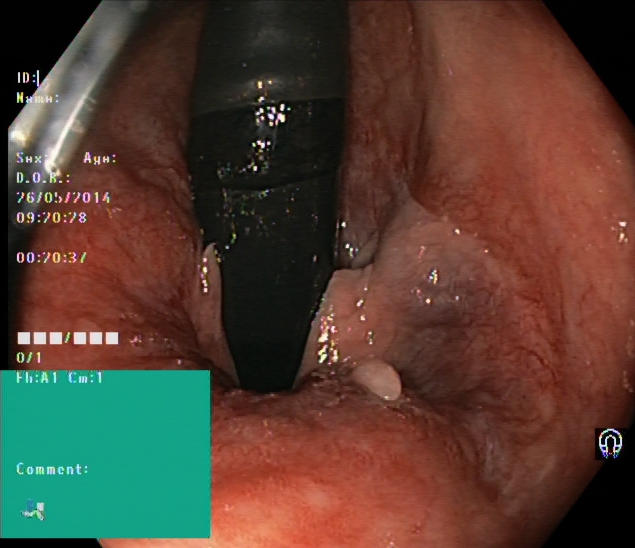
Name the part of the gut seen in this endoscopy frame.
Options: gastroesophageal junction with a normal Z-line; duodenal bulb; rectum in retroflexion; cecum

rectum in retroflexion